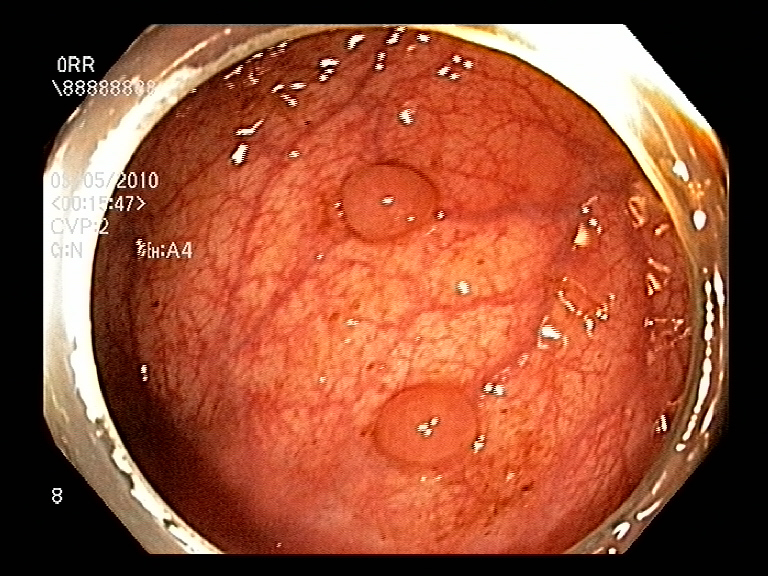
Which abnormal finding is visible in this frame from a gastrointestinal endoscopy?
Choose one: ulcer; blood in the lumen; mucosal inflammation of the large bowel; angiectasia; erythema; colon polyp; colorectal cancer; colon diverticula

colon polyp